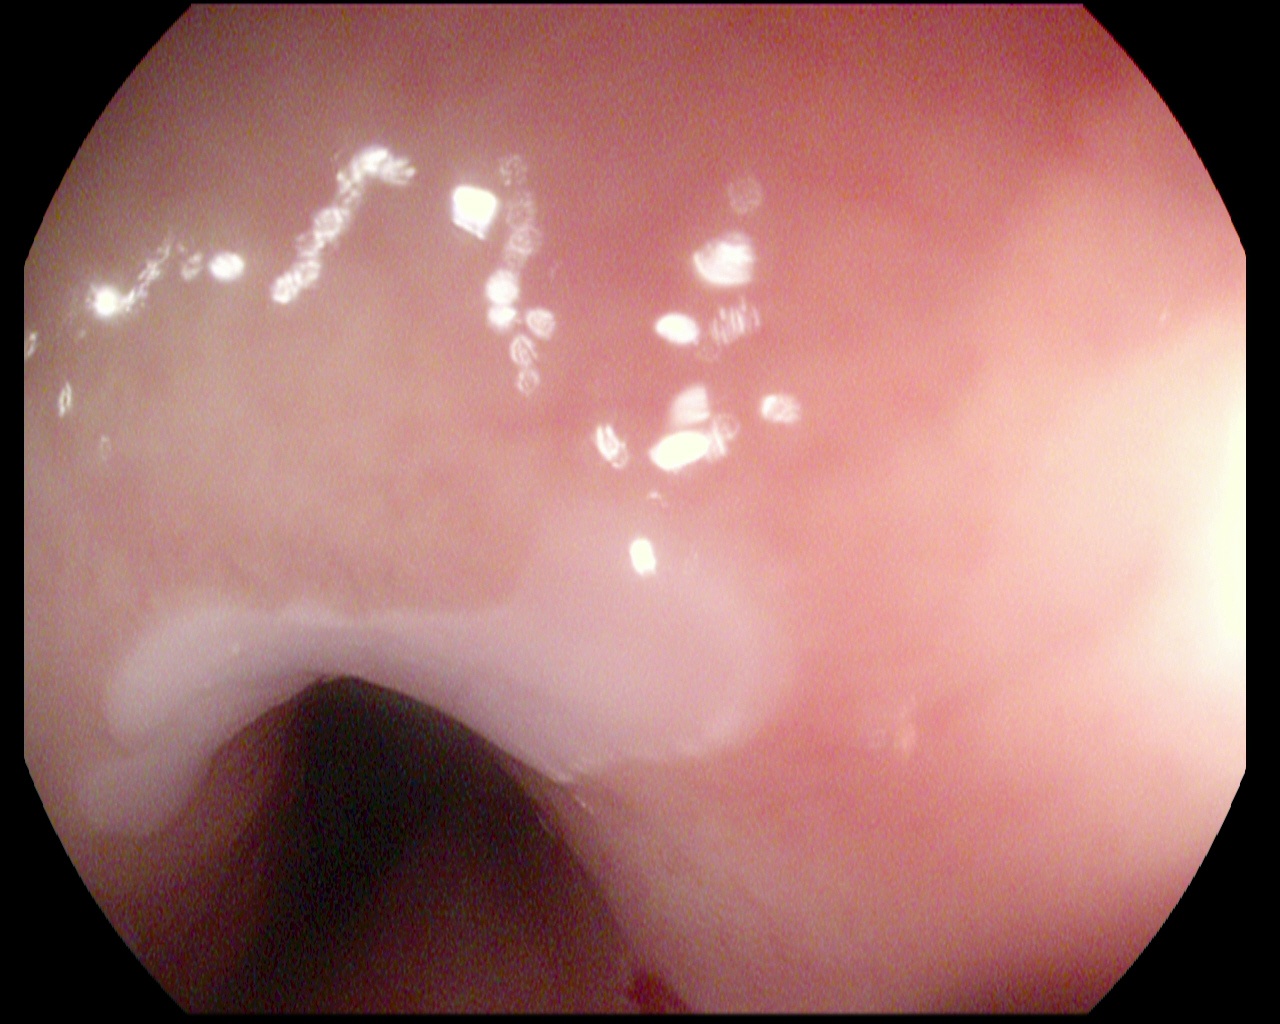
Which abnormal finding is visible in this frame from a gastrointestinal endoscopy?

esophagitis